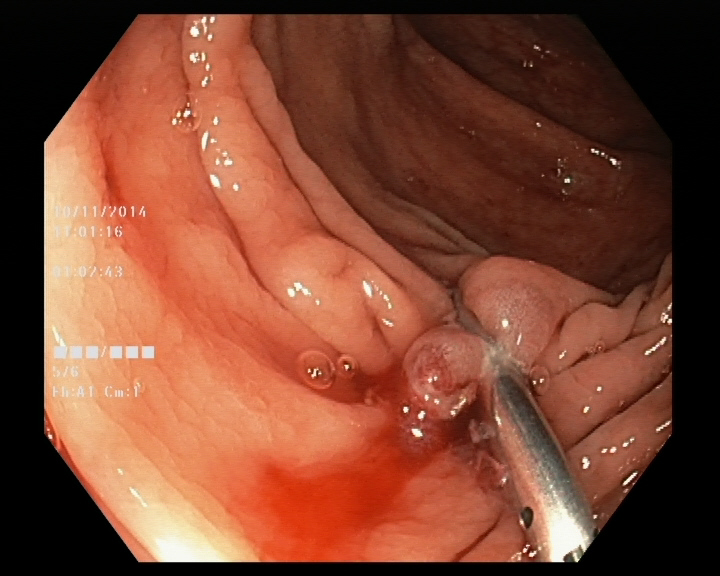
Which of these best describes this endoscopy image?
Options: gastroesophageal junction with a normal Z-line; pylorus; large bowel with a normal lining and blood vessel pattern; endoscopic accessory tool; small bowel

endoscopic accessory tool